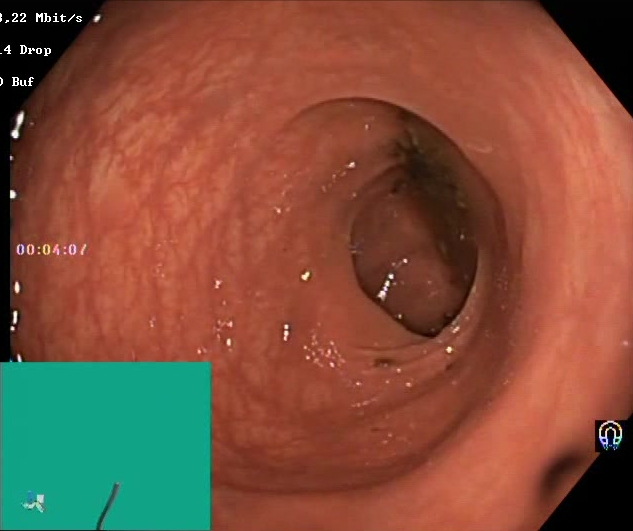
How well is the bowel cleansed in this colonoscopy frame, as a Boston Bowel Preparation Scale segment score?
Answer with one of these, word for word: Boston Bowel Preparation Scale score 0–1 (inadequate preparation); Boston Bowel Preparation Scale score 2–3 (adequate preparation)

Boston Bowel Preparation Scale score 0–1 (inadequate preparation)